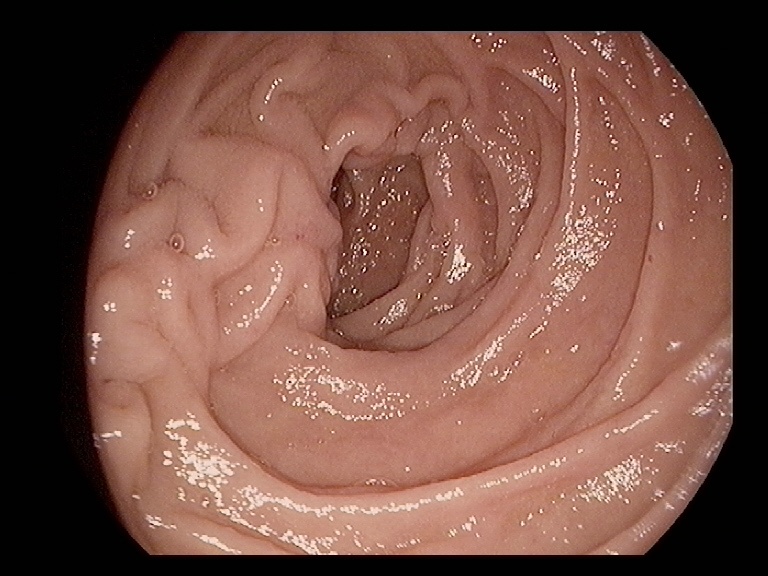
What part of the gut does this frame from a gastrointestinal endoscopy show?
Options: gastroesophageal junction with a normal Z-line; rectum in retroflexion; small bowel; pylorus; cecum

small bowel